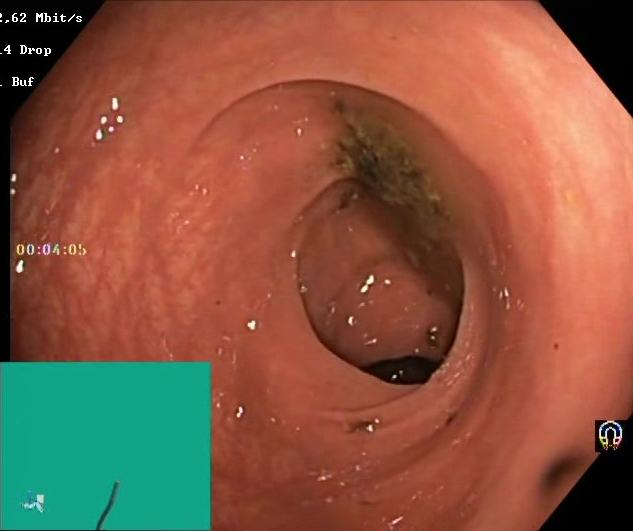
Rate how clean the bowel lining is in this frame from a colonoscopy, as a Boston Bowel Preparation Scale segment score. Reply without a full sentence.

Boston Bowel Preparation Scale score 0–1 (inadequate preparation)